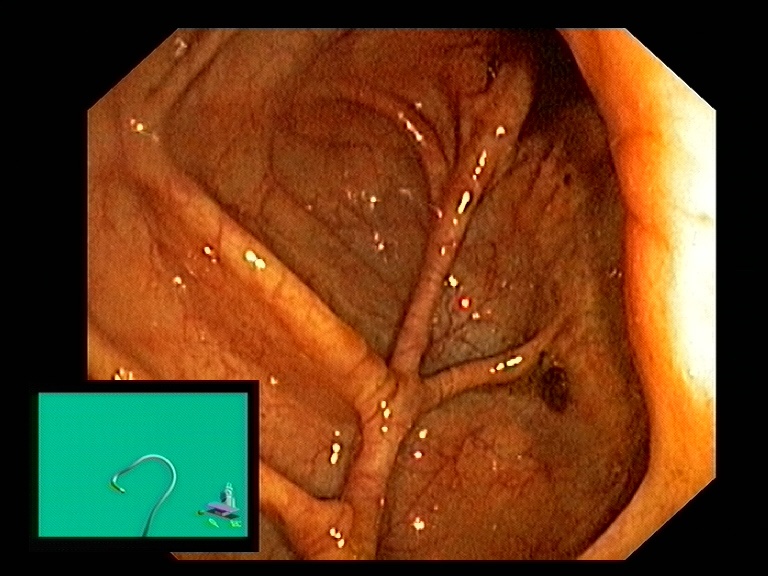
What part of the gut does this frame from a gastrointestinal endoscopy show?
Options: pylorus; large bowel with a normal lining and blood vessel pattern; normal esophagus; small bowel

large bowel with a normal lining and blood vessel pattern